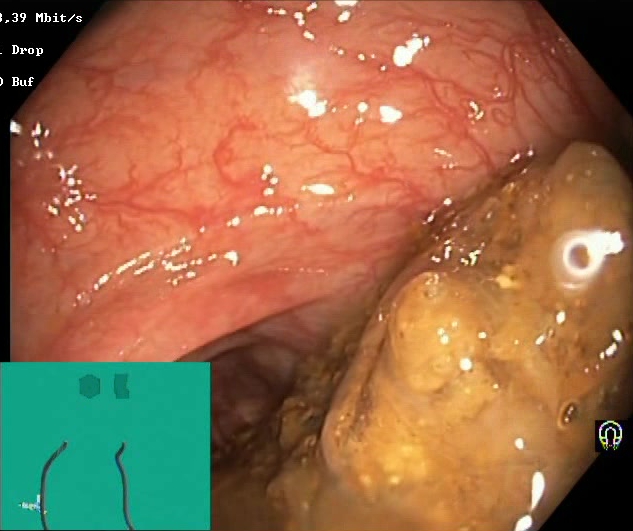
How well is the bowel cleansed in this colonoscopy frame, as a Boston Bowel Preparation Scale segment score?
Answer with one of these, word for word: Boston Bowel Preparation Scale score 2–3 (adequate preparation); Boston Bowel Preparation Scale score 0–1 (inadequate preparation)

Boston Bowel Preparation Scale score 0–1 (inadequate preparation)